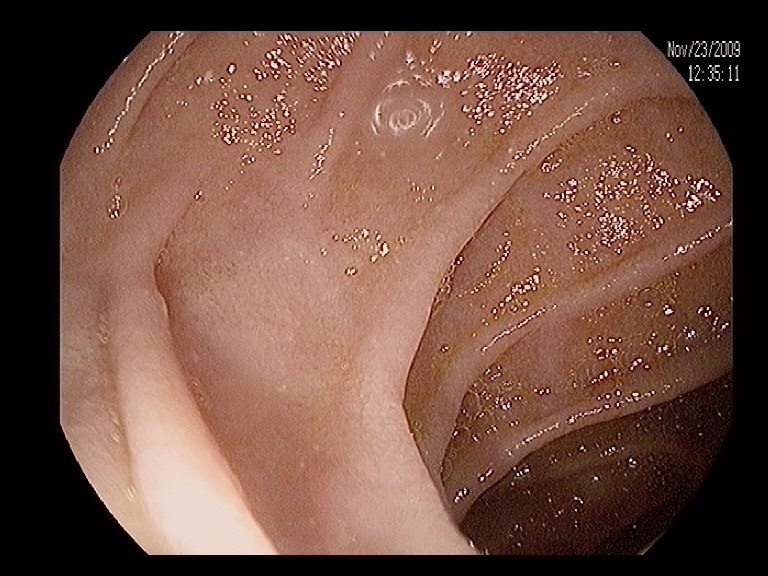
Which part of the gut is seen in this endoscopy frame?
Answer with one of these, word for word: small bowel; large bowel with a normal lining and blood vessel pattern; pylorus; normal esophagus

small bowel